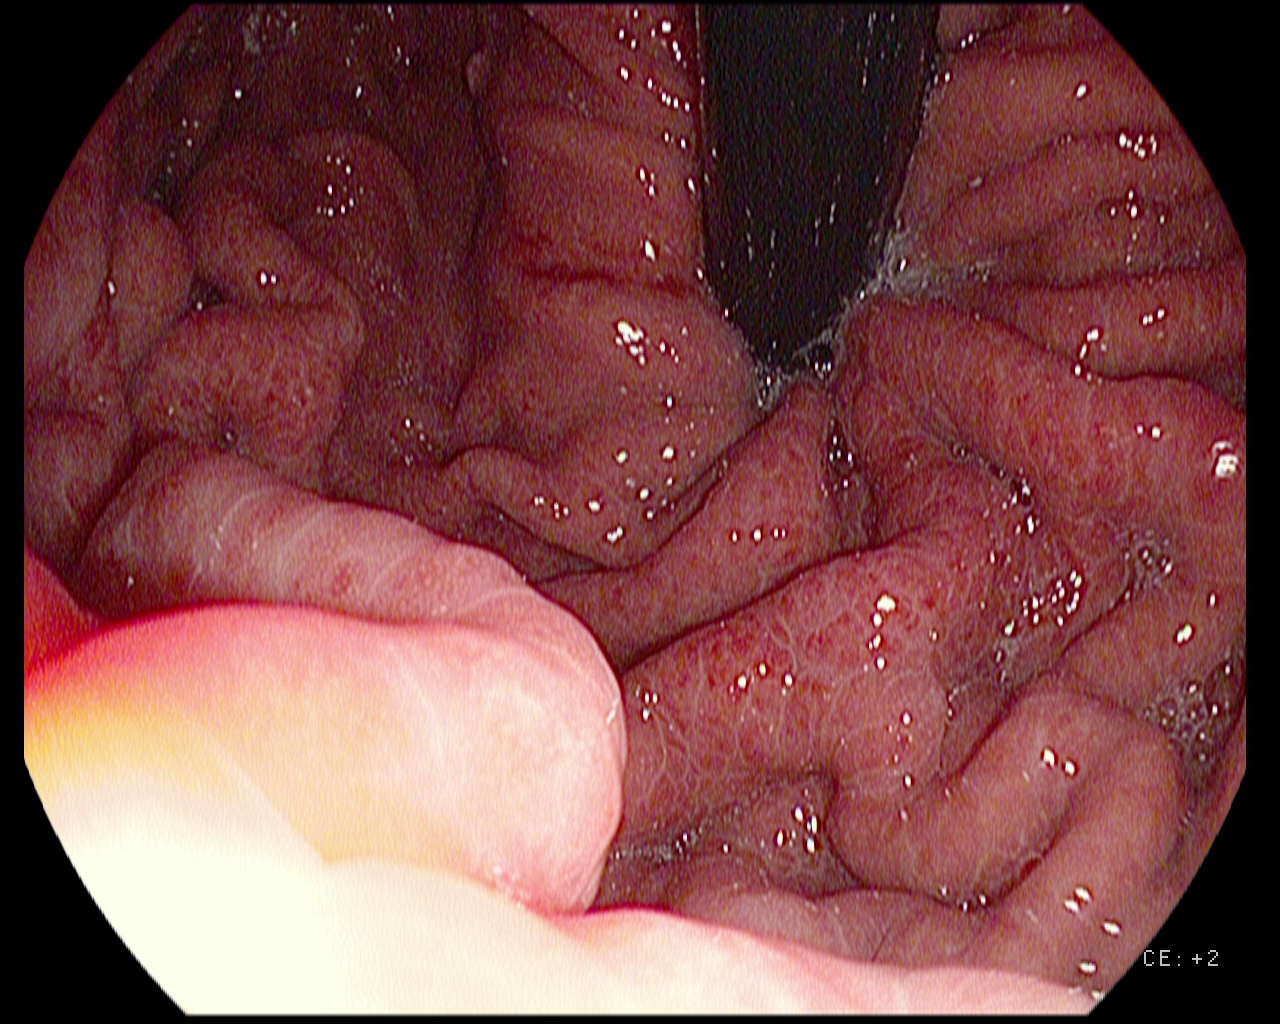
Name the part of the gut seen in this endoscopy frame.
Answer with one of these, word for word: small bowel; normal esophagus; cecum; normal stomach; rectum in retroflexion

normal stomach